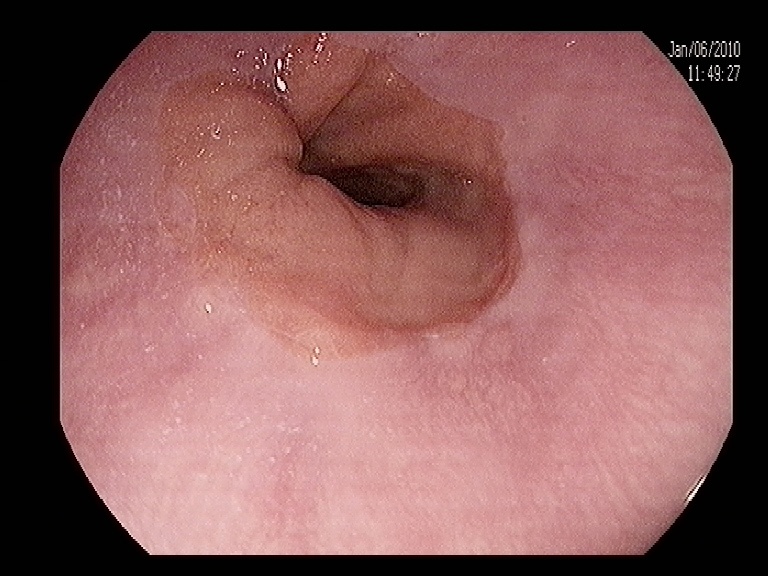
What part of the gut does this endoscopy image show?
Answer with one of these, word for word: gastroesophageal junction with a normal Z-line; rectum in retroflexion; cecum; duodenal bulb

gastroesophageal junction with a normal Z-line